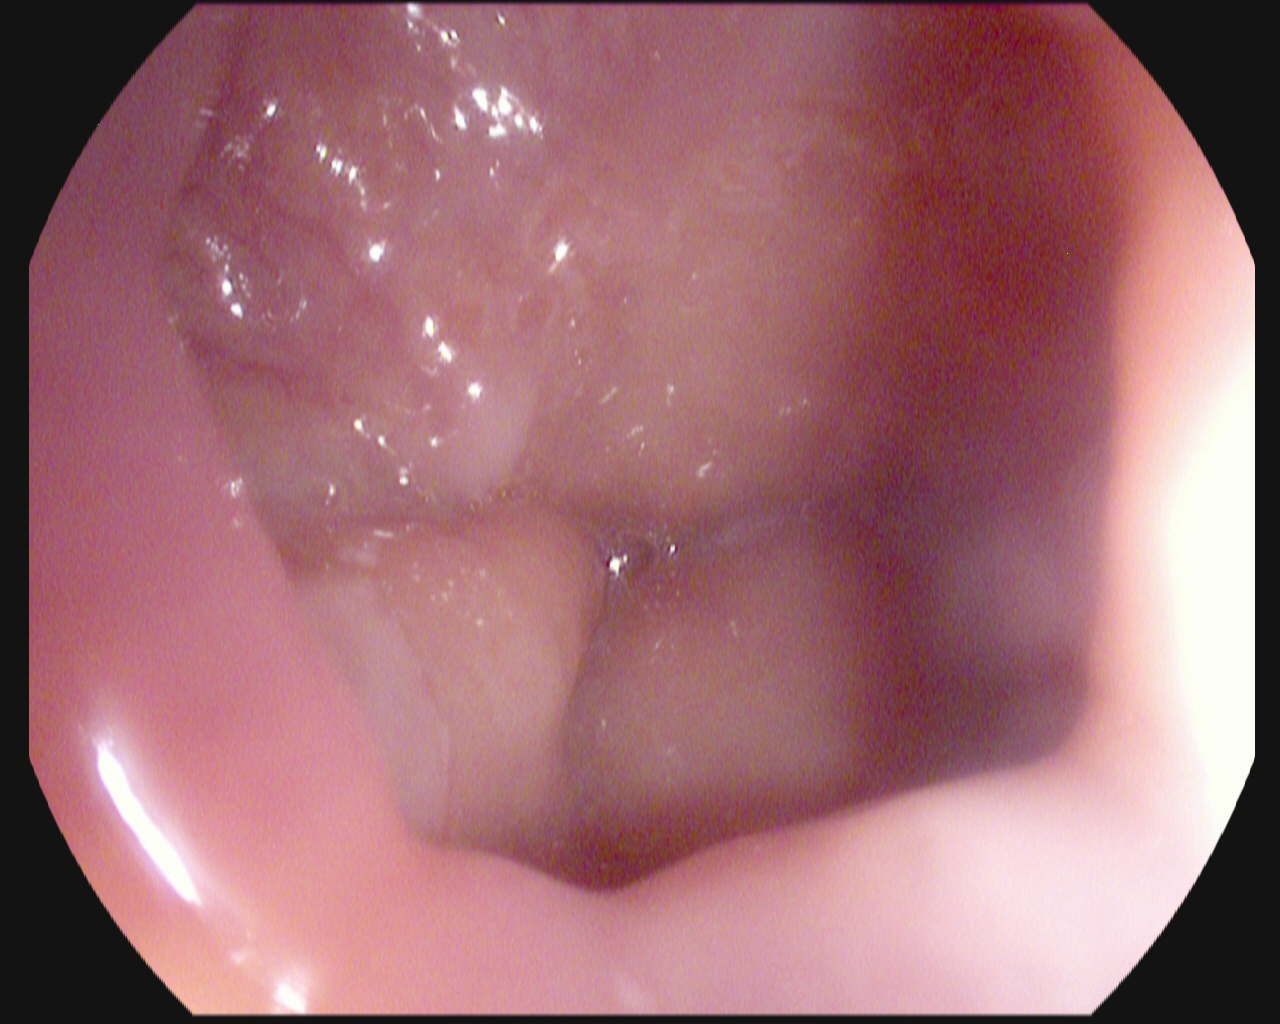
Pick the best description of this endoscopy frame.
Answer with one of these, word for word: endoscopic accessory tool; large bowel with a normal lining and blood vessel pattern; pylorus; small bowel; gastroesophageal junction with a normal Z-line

gastroesophageal junction with a normal Z-line